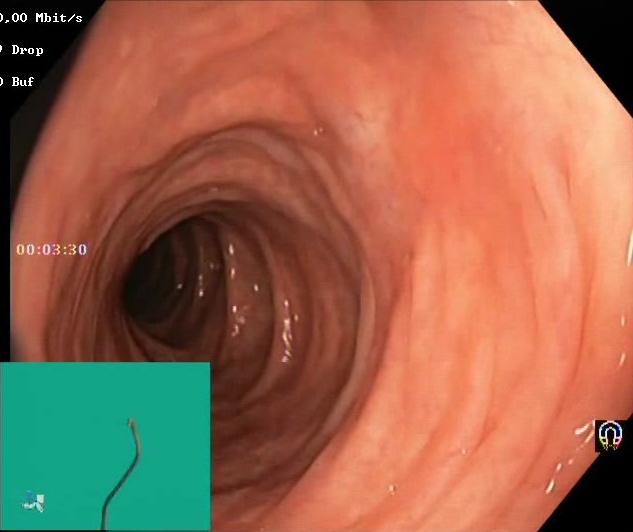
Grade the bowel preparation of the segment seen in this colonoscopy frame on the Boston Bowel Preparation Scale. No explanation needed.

Boston Bowel Preparation Scale score 2–3 (adequate preparation)